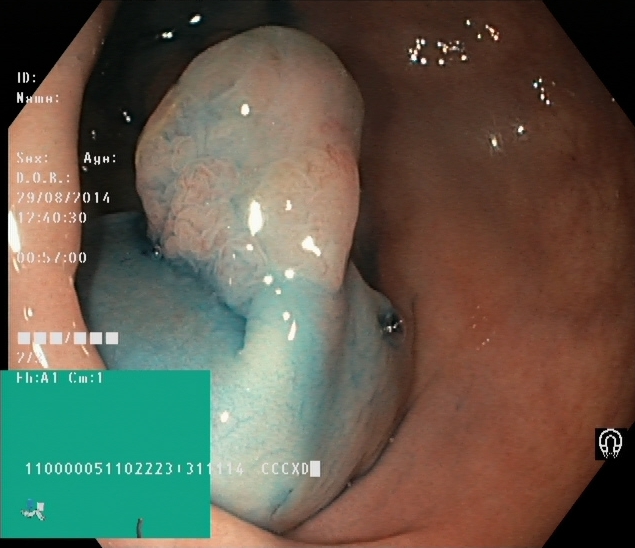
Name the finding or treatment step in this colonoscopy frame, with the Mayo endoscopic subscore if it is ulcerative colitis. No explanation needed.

dyed and lifted polyp (pre-resection)